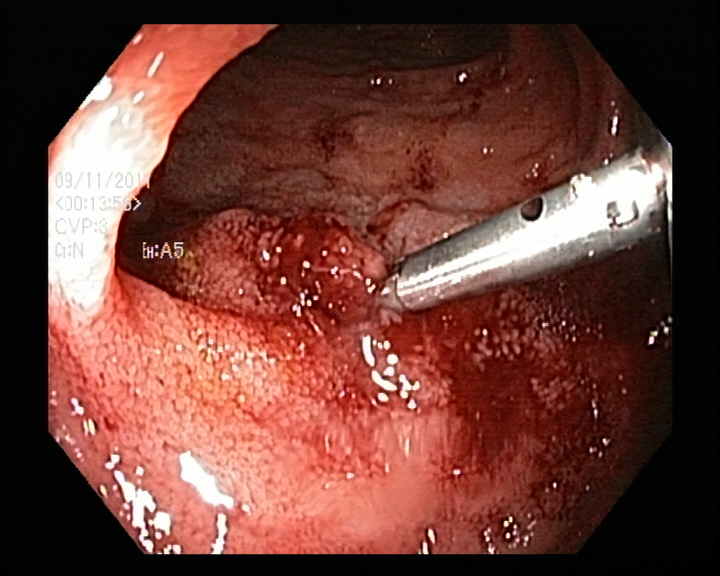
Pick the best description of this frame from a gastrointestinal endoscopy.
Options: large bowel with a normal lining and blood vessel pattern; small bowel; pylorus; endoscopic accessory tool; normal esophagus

endoscopic accessory tool